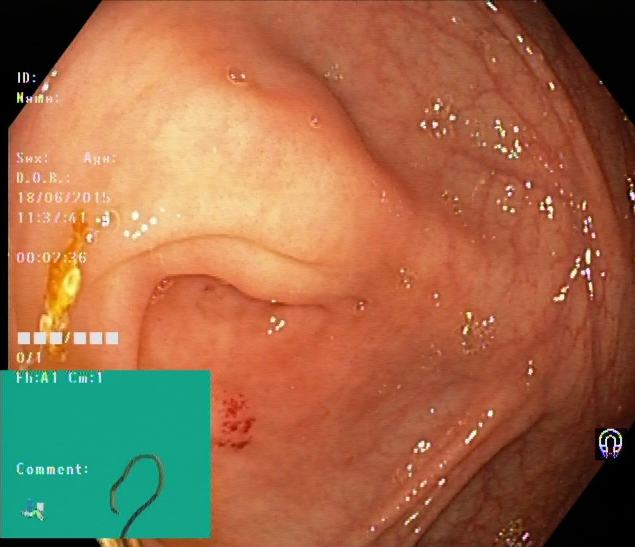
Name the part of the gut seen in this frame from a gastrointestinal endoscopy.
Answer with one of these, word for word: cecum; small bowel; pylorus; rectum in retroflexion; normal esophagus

cecum